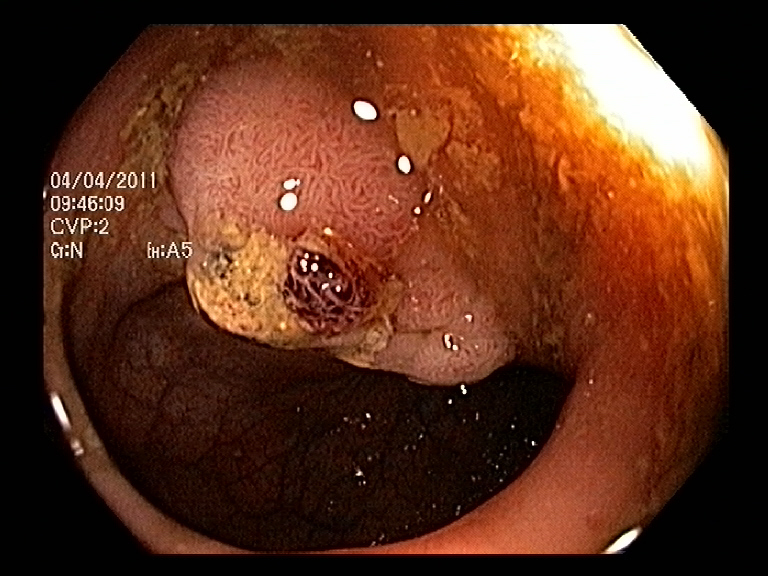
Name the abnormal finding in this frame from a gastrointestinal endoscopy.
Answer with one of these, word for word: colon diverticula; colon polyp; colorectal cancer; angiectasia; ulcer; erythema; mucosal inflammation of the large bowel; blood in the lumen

colon polyp